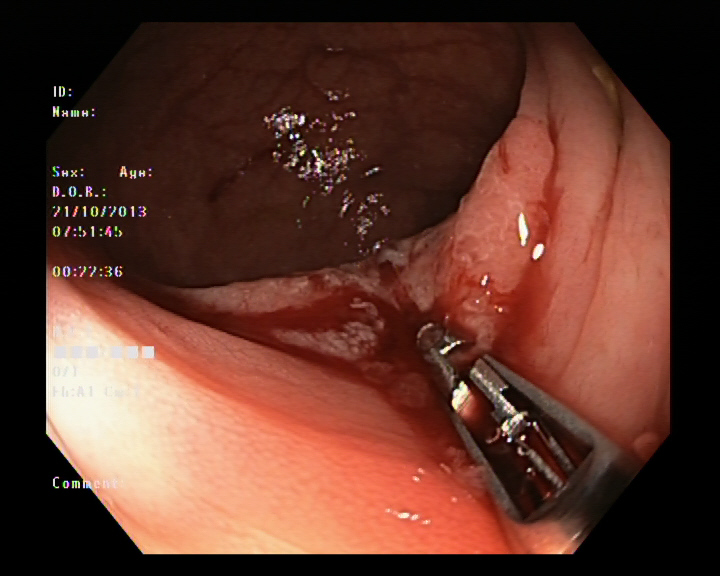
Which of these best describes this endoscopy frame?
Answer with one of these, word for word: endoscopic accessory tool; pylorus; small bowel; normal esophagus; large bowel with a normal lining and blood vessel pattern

endoscopic accessory tool